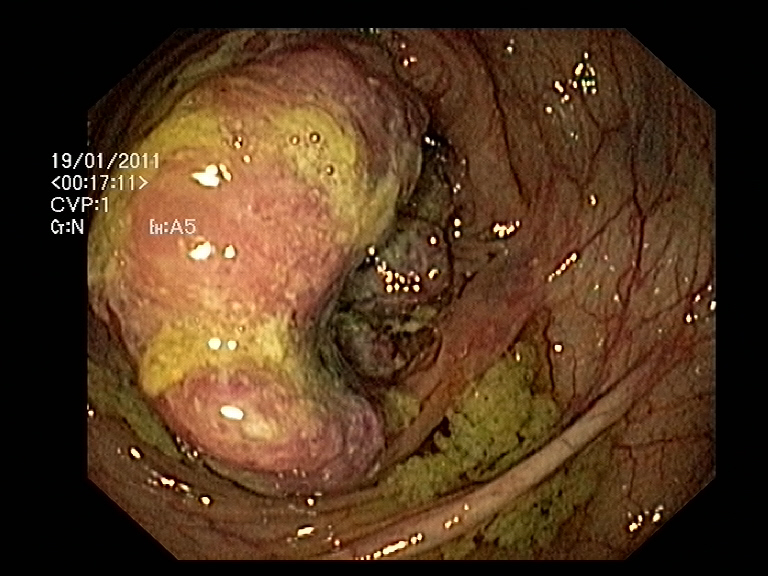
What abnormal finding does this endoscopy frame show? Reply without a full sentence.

colorectal cancer